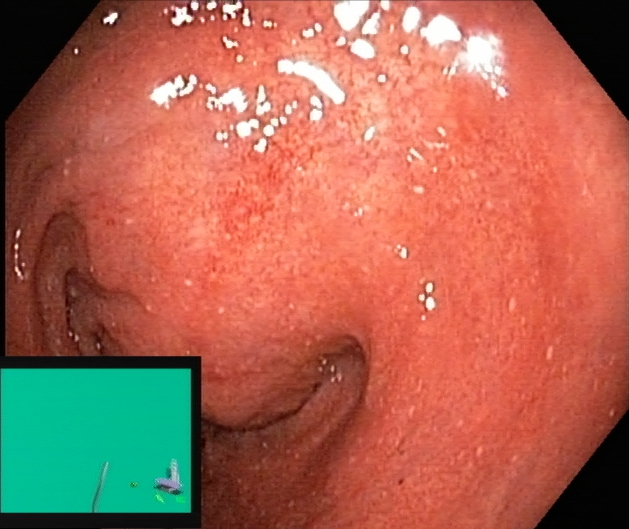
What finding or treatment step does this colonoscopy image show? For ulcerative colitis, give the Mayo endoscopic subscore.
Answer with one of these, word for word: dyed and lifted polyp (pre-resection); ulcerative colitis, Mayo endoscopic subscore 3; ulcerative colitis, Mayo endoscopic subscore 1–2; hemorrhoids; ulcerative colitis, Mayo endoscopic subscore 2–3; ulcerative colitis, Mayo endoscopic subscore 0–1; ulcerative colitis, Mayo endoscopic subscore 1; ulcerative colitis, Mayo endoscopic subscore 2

ulcerative colitis, Mayo endoscopic subscore 2